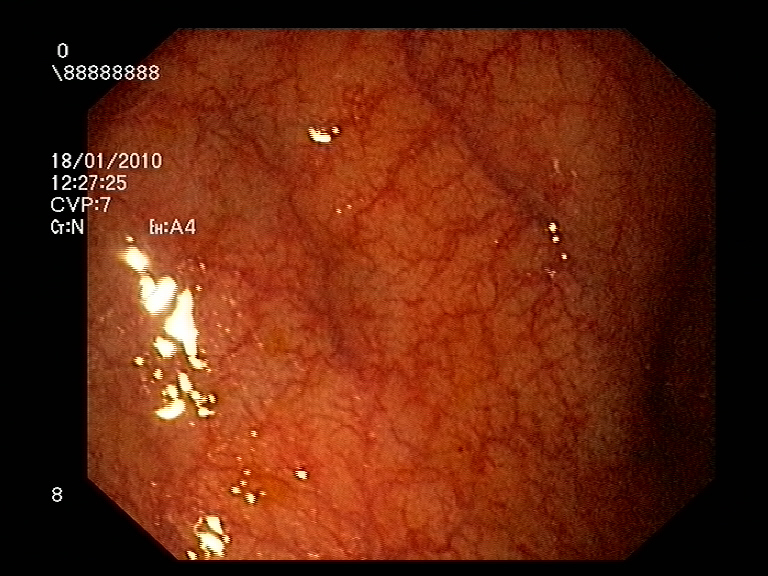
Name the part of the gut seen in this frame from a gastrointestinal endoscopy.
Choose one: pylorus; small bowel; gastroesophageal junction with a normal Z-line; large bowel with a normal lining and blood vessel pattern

large bowel with a normal lining and blood vessel pattern